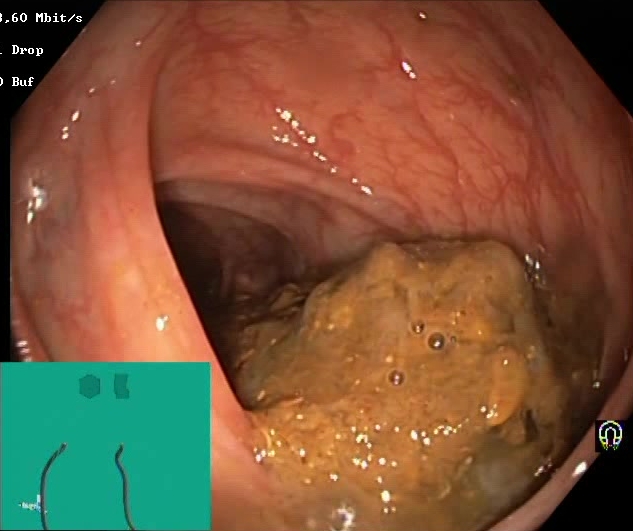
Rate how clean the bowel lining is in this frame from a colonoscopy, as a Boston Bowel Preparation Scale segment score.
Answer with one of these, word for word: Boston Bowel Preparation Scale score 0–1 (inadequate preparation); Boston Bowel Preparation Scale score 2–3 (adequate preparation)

Boston Bowel Preparation Scale score 0–1 (inadequate preparation)